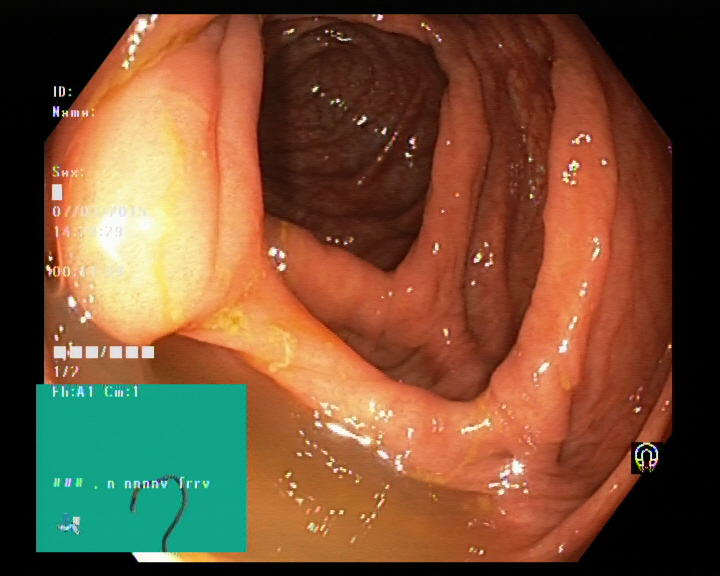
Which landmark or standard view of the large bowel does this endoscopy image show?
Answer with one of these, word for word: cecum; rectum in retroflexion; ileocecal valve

ileocecal valve